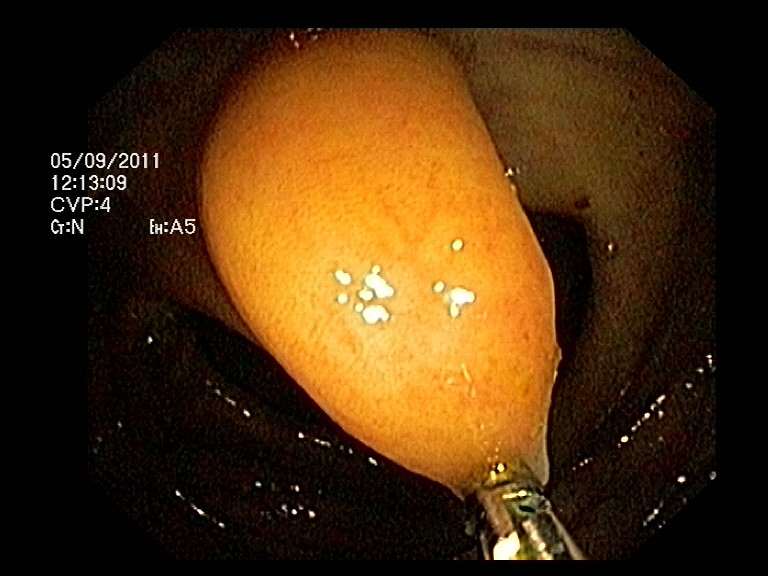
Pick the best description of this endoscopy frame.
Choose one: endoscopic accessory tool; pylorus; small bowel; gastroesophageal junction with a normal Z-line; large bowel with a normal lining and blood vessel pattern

endoscopic accessory tool